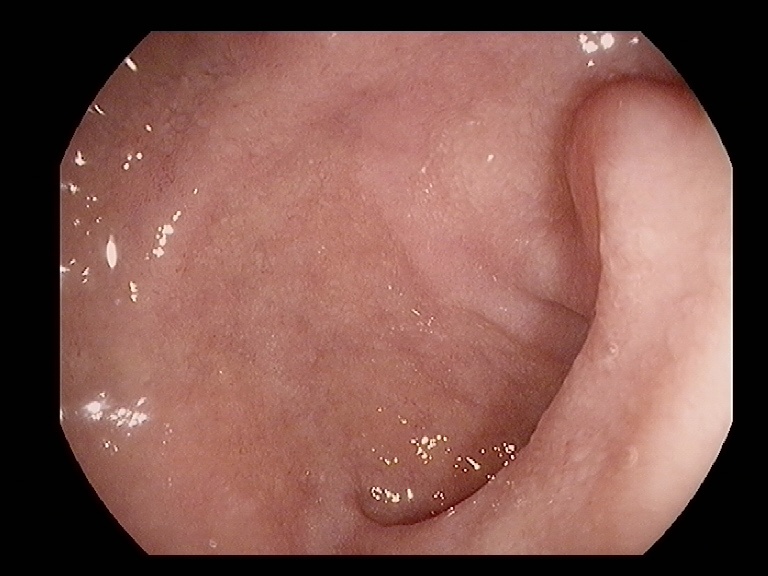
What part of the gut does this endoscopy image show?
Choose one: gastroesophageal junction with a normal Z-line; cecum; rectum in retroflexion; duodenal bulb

duodenal bulb